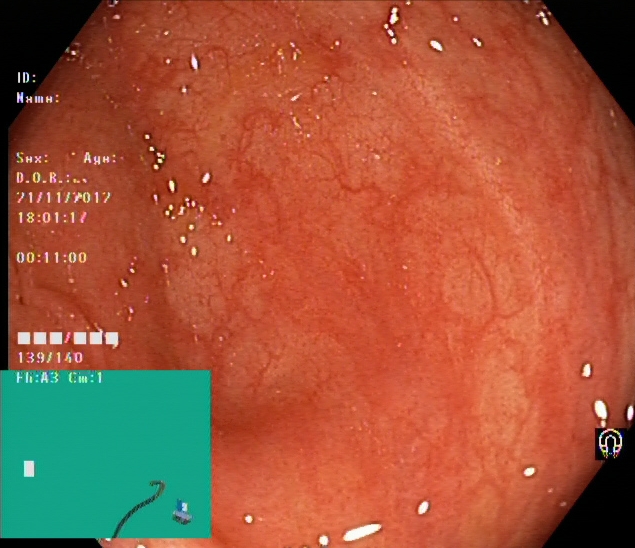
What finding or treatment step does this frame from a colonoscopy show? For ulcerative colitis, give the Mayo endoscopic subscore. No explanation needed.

ulcerative colitis, Mayo endoscopic subscore 0–1